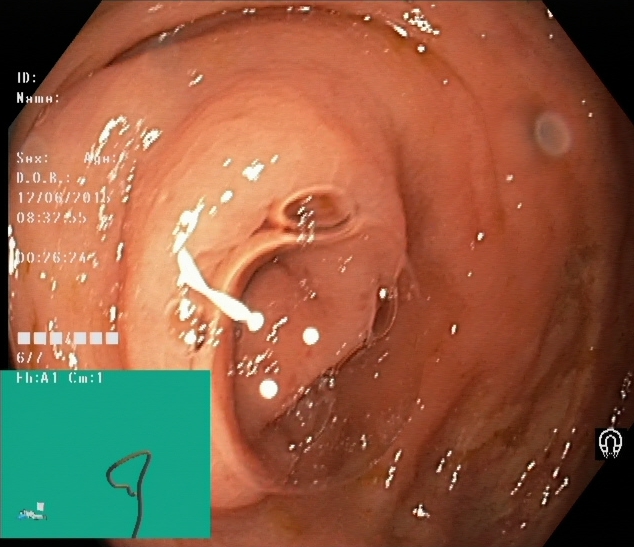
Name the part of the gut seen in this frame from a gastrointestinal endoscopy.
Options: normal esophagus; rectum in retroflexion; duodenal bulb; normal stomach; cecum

cecum